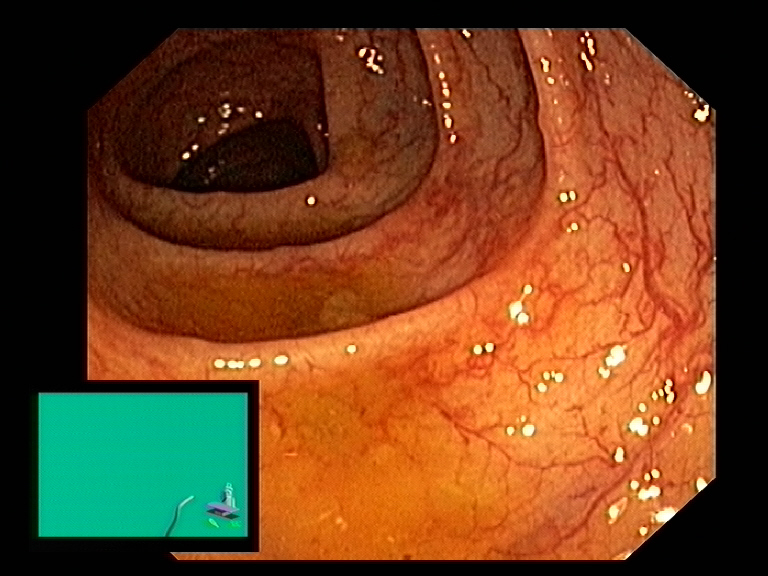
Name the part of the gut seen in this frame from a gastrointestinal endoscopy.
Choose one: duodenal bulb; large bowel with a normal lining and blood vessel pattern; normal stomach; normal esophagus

large bowel with a normal lining and blood vessel pattern